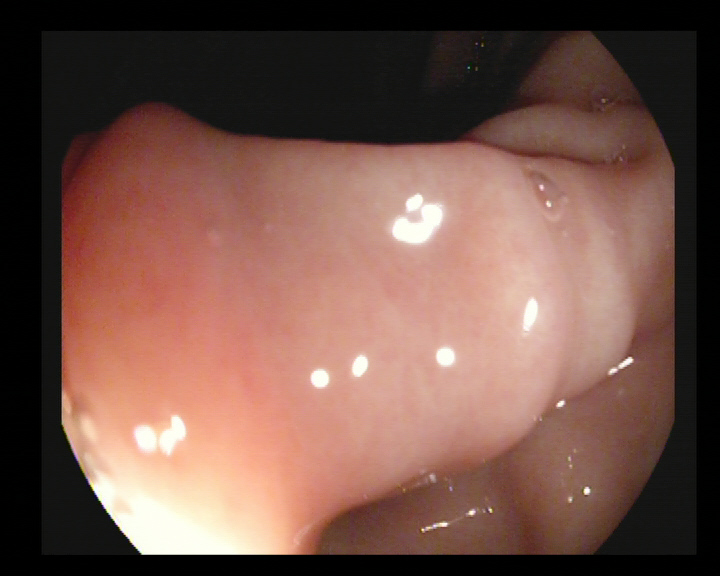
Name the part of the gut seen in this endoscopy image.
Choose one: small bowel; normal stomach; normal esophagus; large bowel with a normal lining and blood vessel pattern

normal stomach